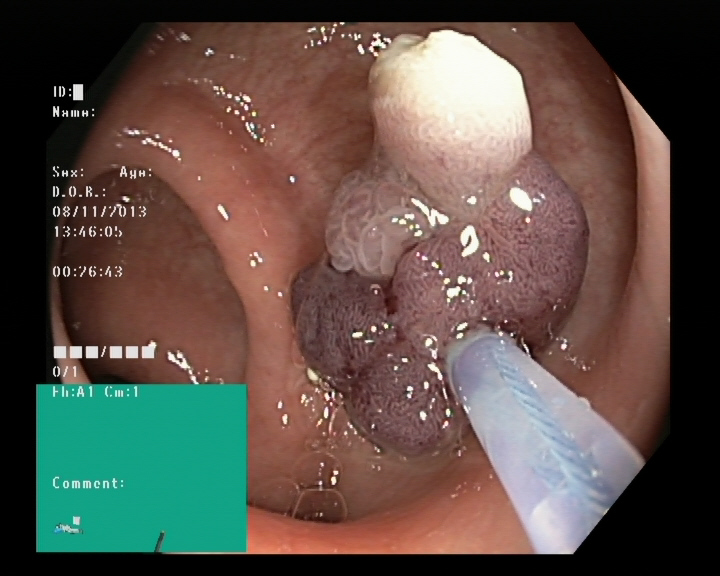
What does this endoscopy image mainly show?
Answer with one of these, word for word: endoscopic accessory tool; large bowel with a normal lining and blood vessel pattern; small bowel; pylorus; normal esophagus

endoscopic accessory tool